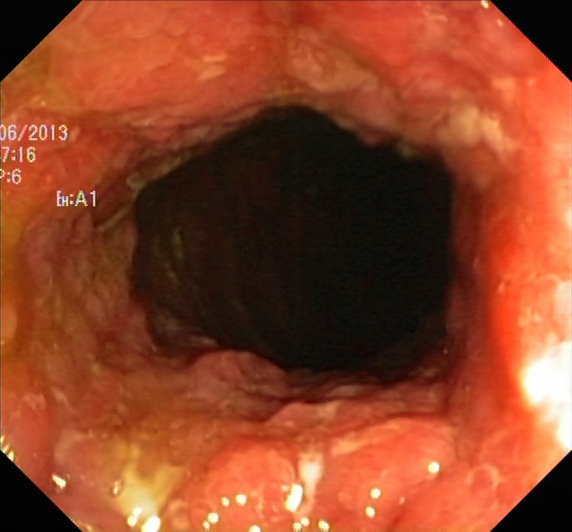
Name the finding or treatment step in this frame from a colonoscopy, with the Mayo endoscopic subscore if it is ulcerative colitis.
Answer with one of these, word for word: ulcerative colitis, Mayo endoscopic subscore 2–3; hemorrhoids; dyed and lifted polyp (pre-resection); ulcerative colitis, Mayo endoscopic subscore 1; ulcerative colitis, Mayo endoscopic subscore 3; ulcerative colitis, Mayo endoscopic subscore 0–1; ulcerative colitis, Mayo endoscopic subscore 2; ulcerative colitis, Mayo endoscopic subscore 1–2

ulcerative colitis, Mayo endoscopic subscore 2